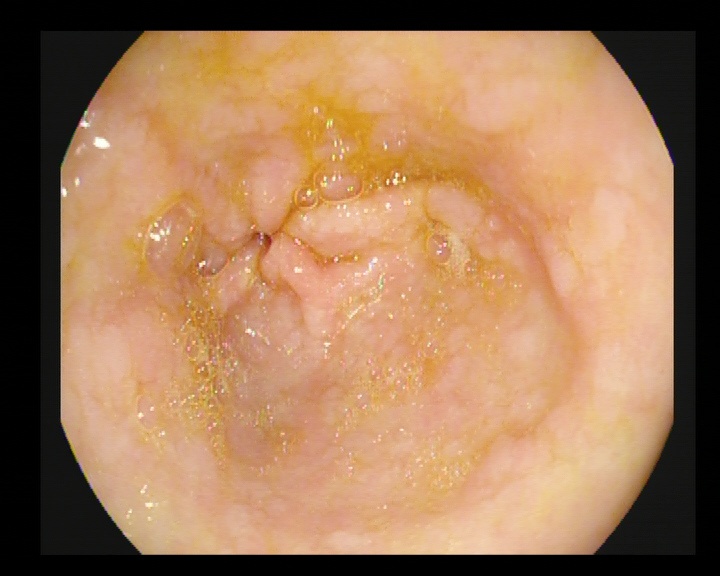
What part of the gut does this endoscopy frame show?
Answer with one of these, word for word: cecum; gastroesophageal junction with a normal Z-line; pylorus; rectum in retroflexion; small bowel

pylorus